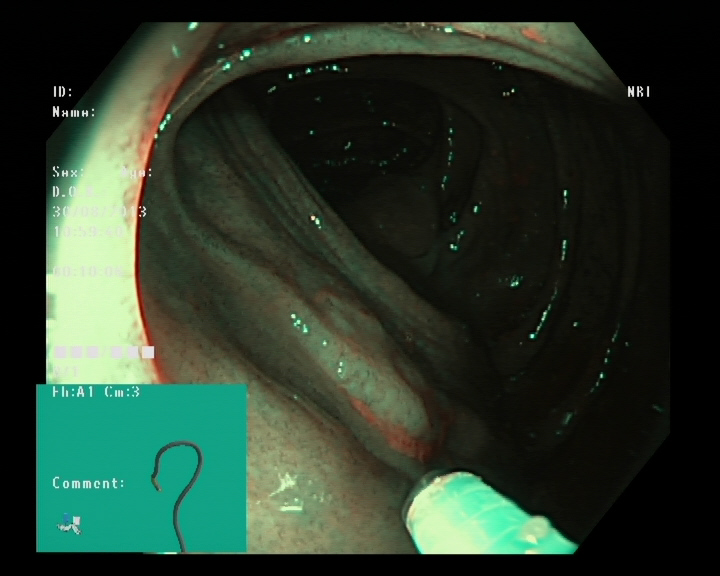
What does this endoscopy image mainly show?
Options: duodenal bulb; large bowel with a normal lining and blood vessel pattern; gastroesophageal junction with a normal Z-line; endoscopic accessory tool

endoscopic accessory tool